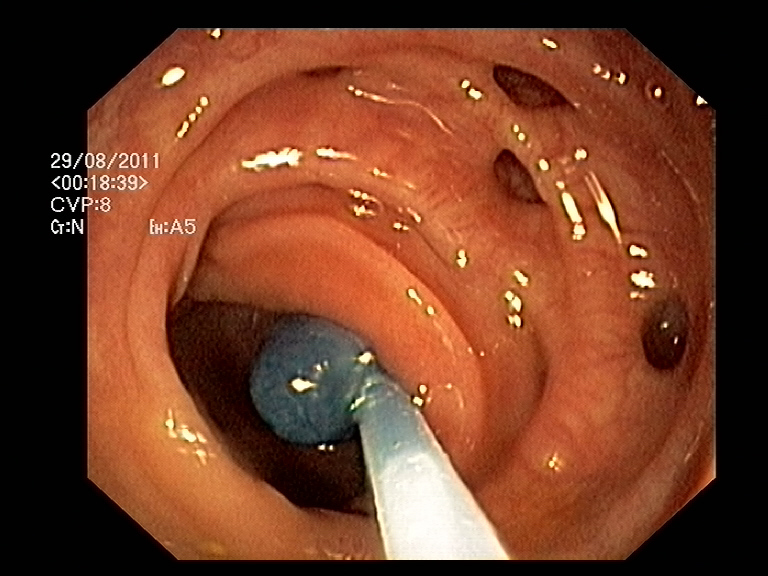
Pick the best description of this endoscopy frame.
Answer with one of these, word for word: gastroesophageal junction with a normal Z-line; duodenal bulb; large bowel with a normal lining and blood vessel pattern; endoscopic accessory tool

endoscopic accessory tool